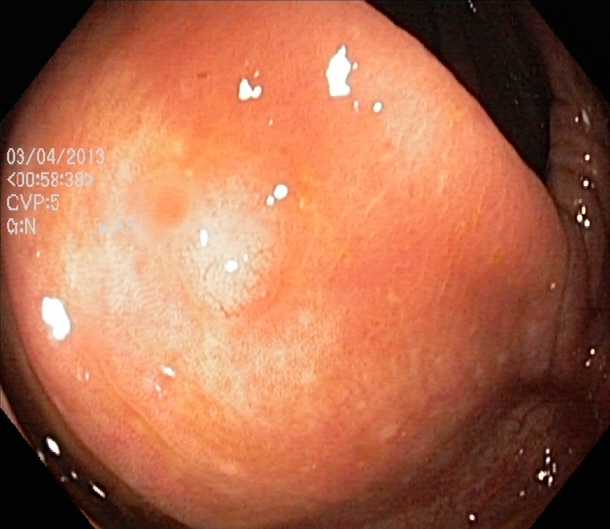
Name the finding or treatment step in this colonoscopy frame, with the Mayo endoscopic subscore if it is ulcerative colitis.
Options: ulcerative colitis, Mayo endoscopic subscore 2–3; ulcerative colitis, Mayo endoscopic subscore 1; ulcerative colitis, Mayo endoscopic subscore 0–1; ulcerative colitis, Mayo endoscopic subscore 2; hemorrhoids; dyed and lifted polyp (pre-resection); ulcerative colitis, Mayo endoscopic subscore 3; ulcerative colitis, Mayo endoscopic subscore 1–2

ulcerative colitis, Mayo endoscopic subscore 1